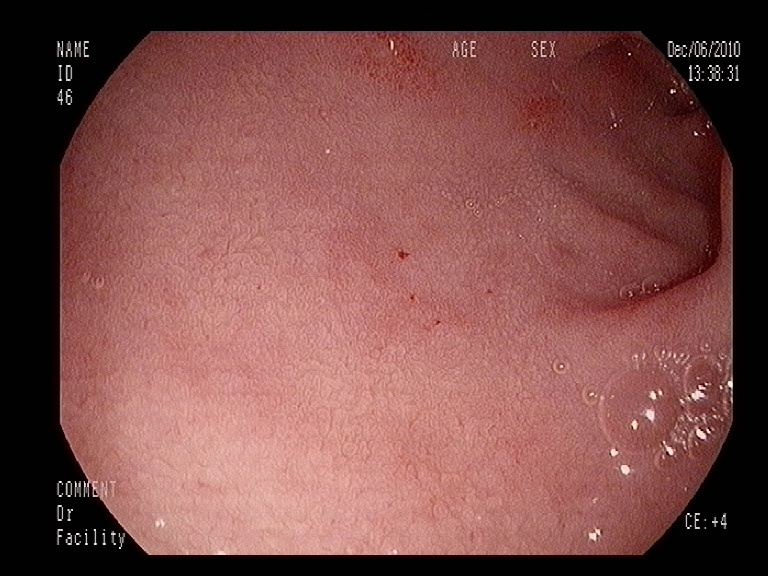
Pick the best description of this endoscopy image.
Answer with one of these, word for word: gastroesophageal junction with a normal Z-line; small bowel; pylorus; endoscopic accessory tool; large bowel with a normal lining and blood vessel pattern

small bowel